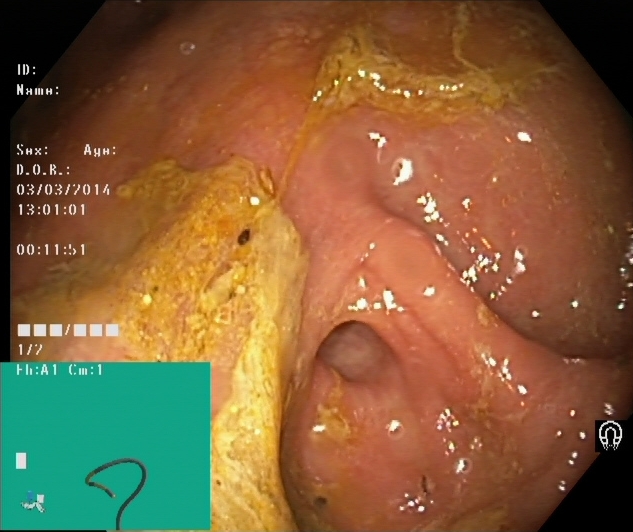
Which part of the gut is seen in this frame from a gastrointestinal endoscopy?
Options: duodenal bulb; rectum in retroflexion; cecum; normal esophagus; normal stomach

cecum